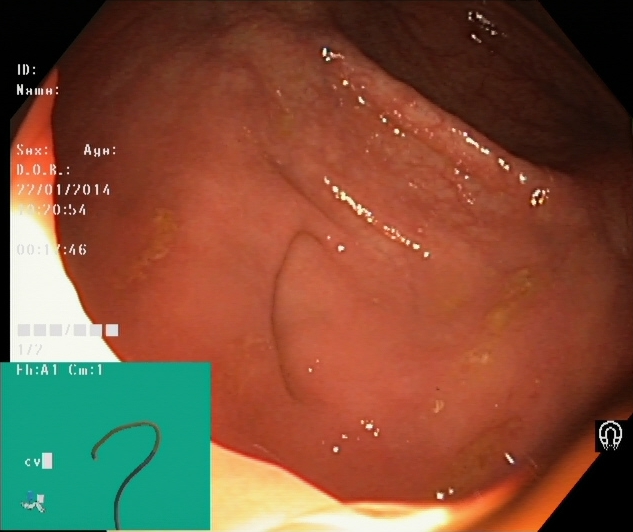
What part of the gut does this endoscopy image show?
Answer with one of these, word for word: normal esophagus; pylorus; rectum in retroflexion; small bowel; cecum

cecum